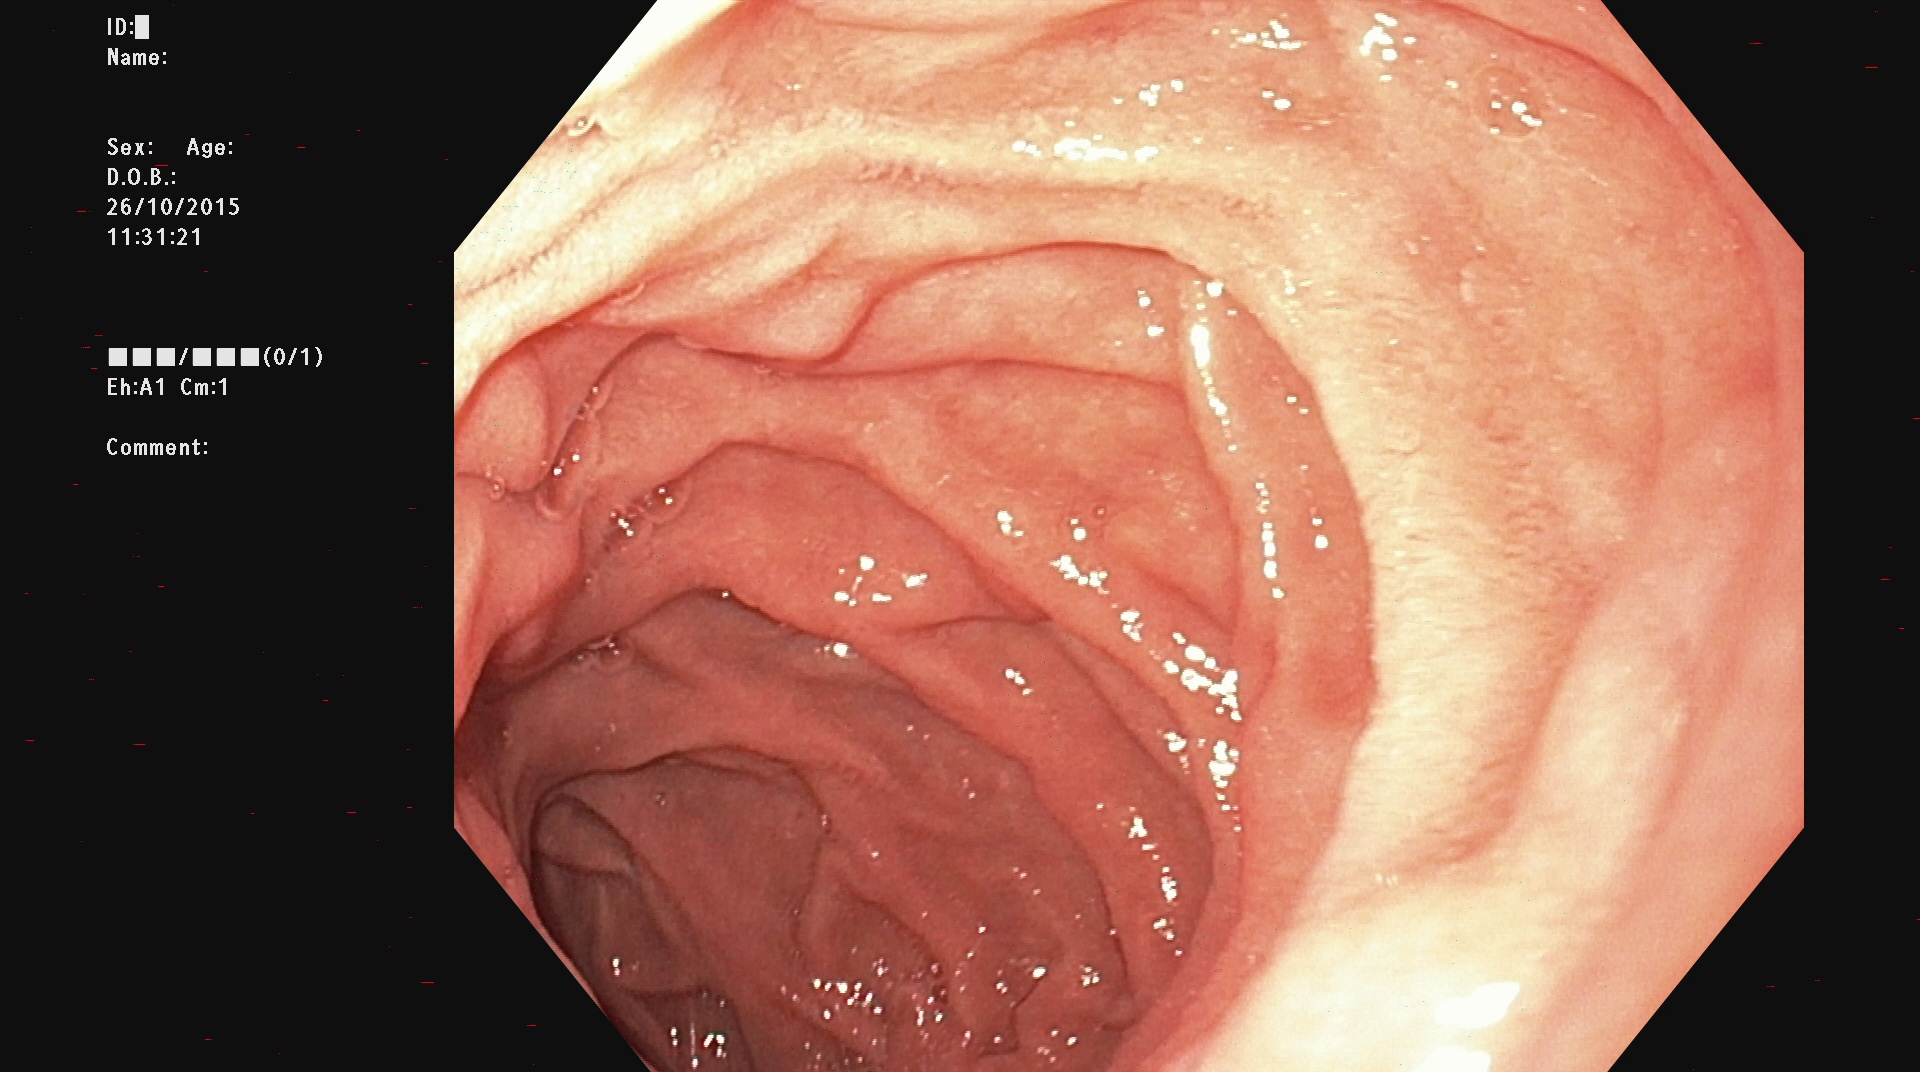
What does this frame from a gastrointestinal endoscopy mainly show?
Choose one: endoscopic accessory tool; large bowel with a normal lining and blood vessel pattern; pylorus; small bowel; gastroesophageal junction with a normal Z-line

small bowel